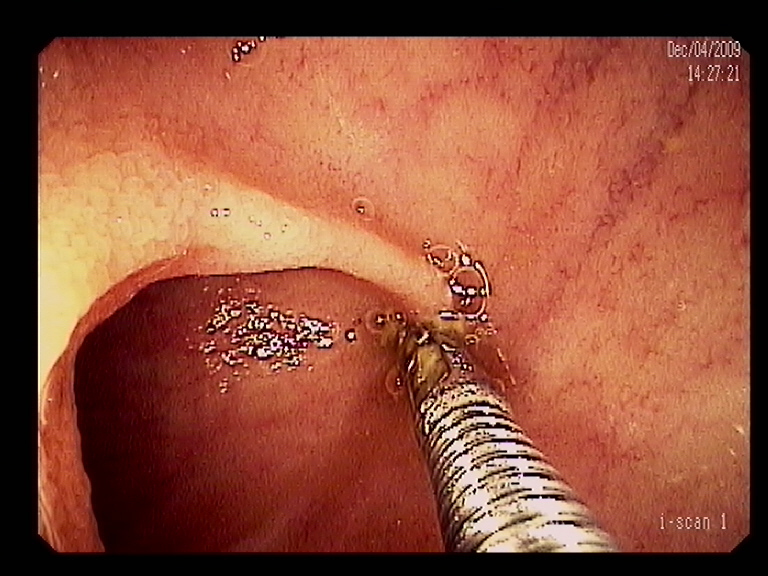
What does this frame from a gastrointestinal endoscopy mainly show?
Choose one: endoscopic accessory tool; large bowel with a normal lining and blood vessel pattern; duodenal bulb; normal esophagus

endoscopic accessory tool